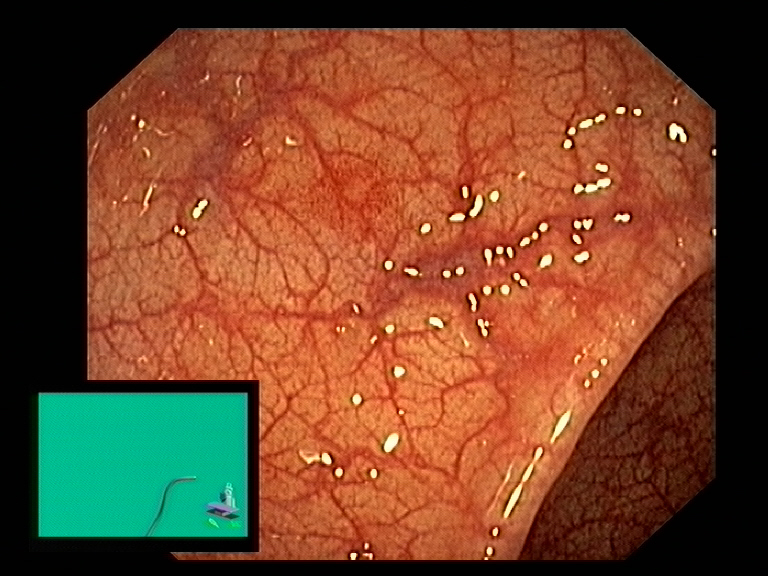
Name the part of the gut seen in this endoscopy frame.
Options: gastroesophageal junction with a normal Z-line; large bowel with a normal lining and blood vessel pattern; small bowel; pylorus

large bowel with a normal lining and blood vessel pattern